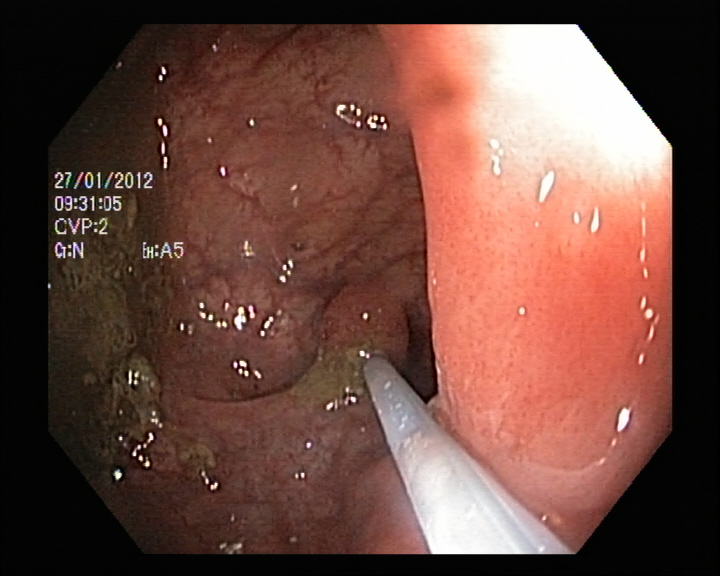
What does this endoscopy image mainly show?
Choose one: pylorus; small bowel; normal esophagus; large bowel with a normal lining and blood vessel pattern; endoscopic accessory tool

endoscopic accessory tool